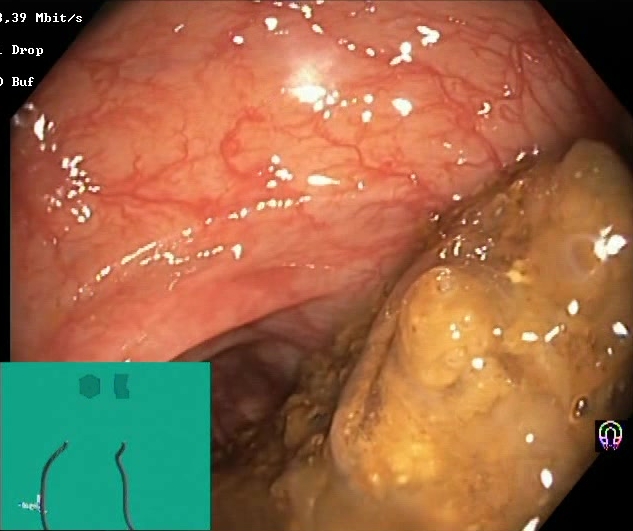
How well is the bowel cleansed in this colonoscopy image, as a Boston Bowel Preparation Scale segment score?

Boston Bowel Preparation Scale score 0–1 (inadequate preparation)